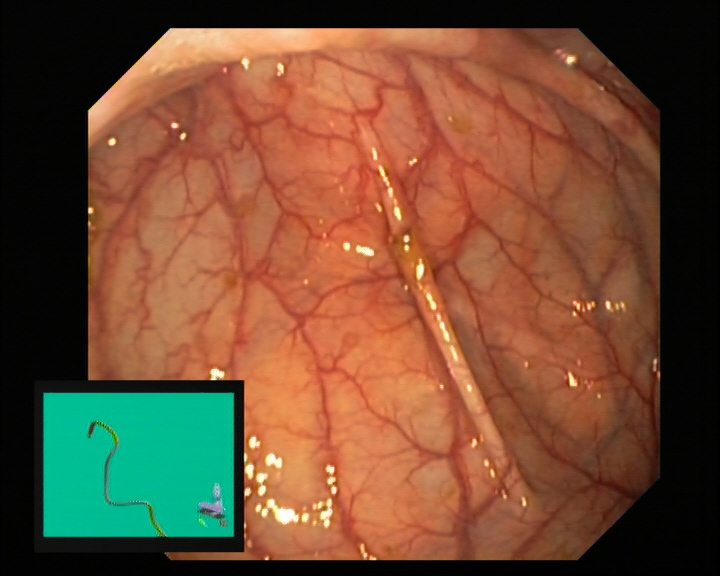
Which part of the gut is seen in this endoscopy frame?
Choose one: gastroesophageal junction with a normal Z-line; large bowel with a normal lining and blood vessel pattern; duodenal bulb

large bowel with a normal lining and blood vessel pattern